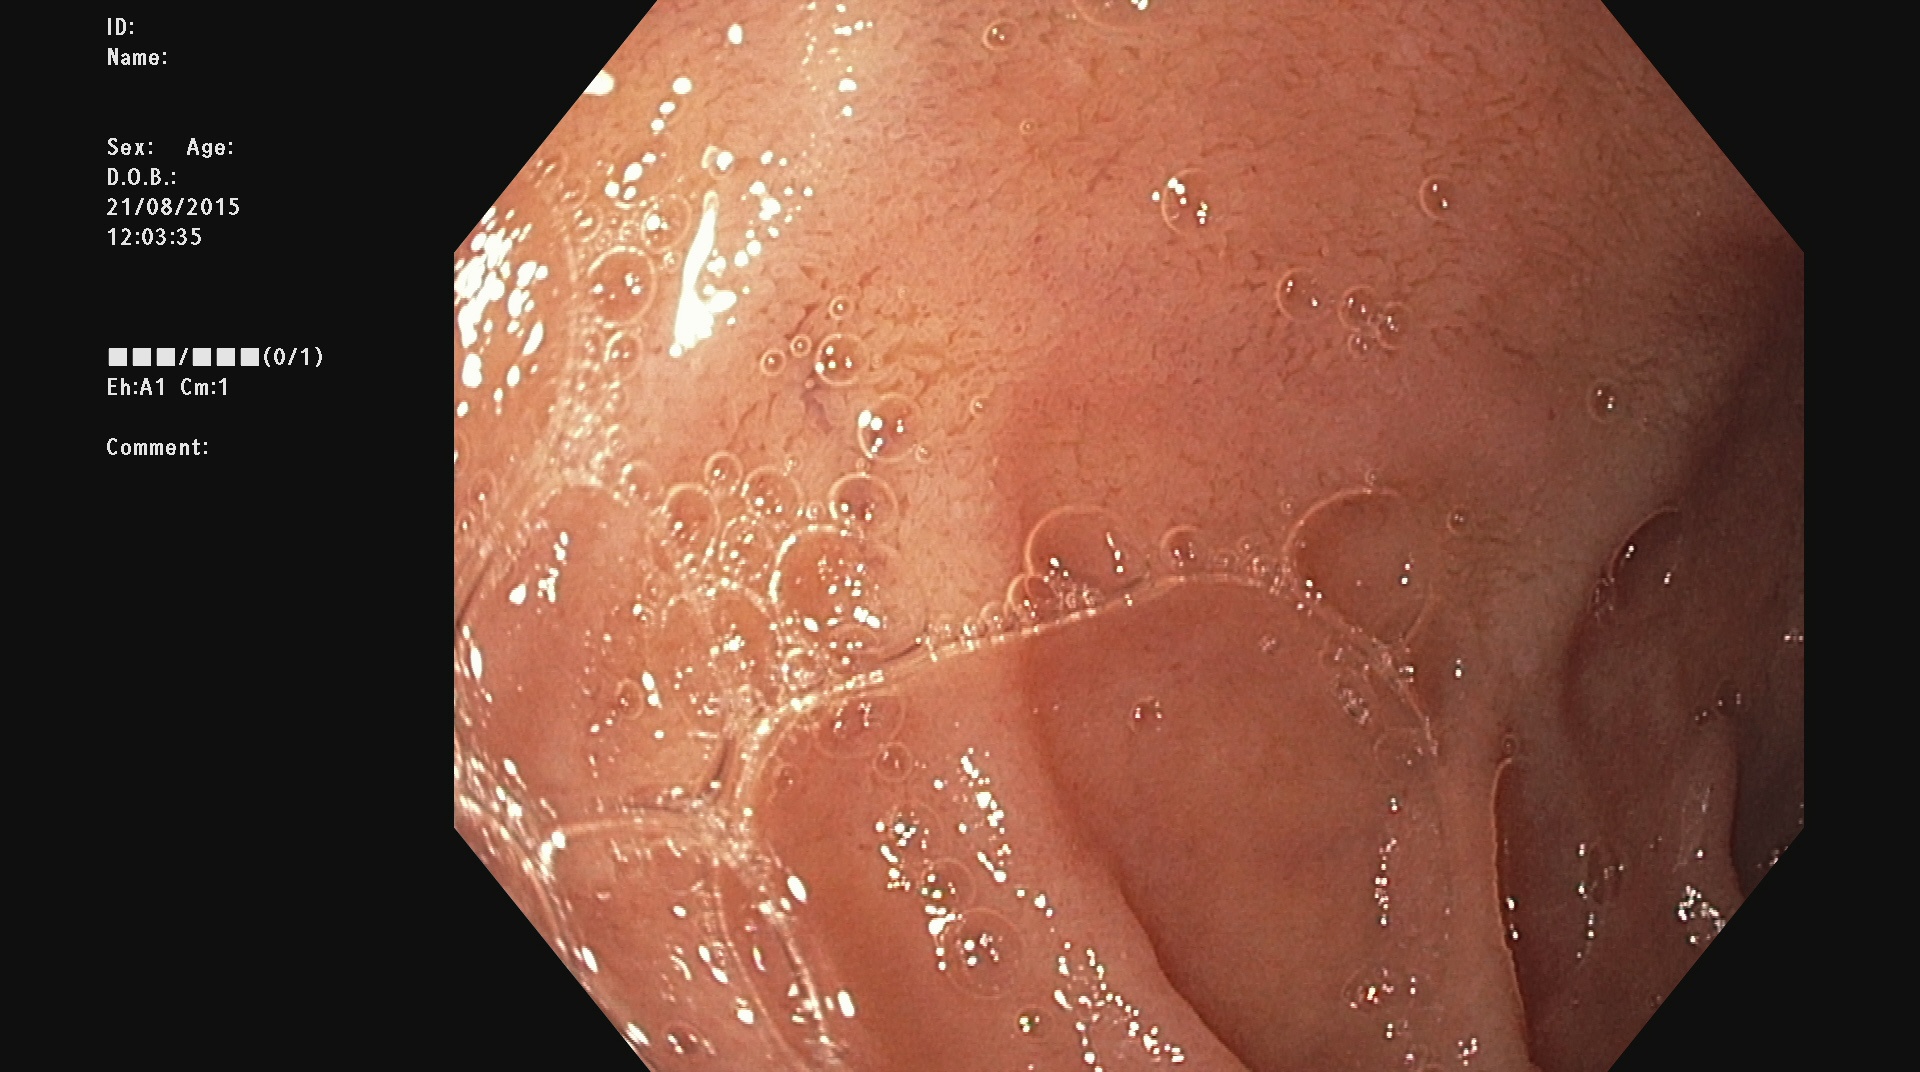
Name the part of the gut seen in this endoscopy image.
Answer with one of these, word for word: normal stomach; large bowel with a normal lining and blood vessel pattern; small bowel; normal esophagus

small bowel